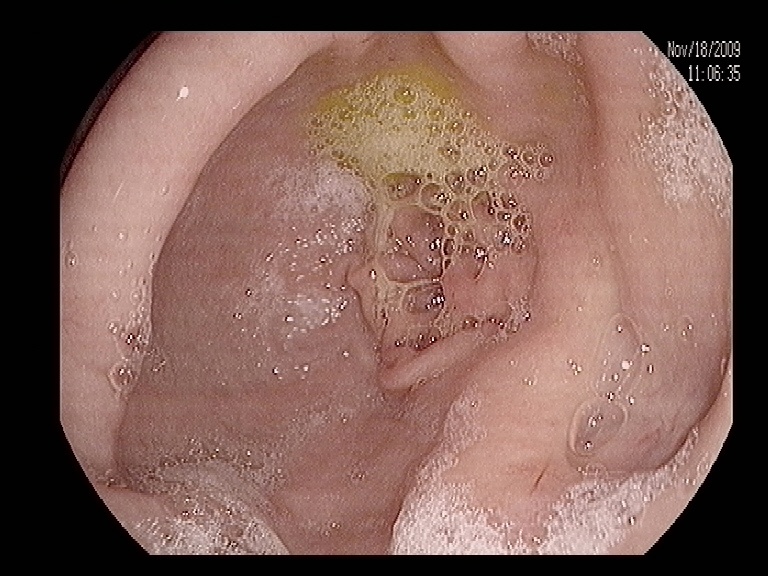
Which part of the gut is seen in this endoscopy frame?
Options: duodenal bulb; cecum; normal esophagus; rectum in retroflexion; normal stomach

normal stomach